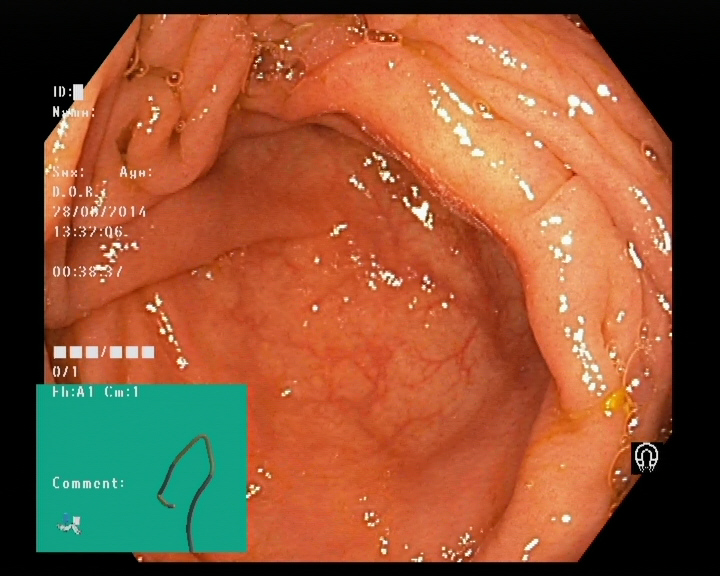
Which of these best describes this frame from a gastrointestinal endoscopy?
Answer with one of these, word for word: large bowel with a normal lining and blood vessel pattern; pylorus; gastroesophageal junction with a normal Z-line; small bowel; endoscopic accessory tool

large bowel with a normal lining and blood vessel pattern